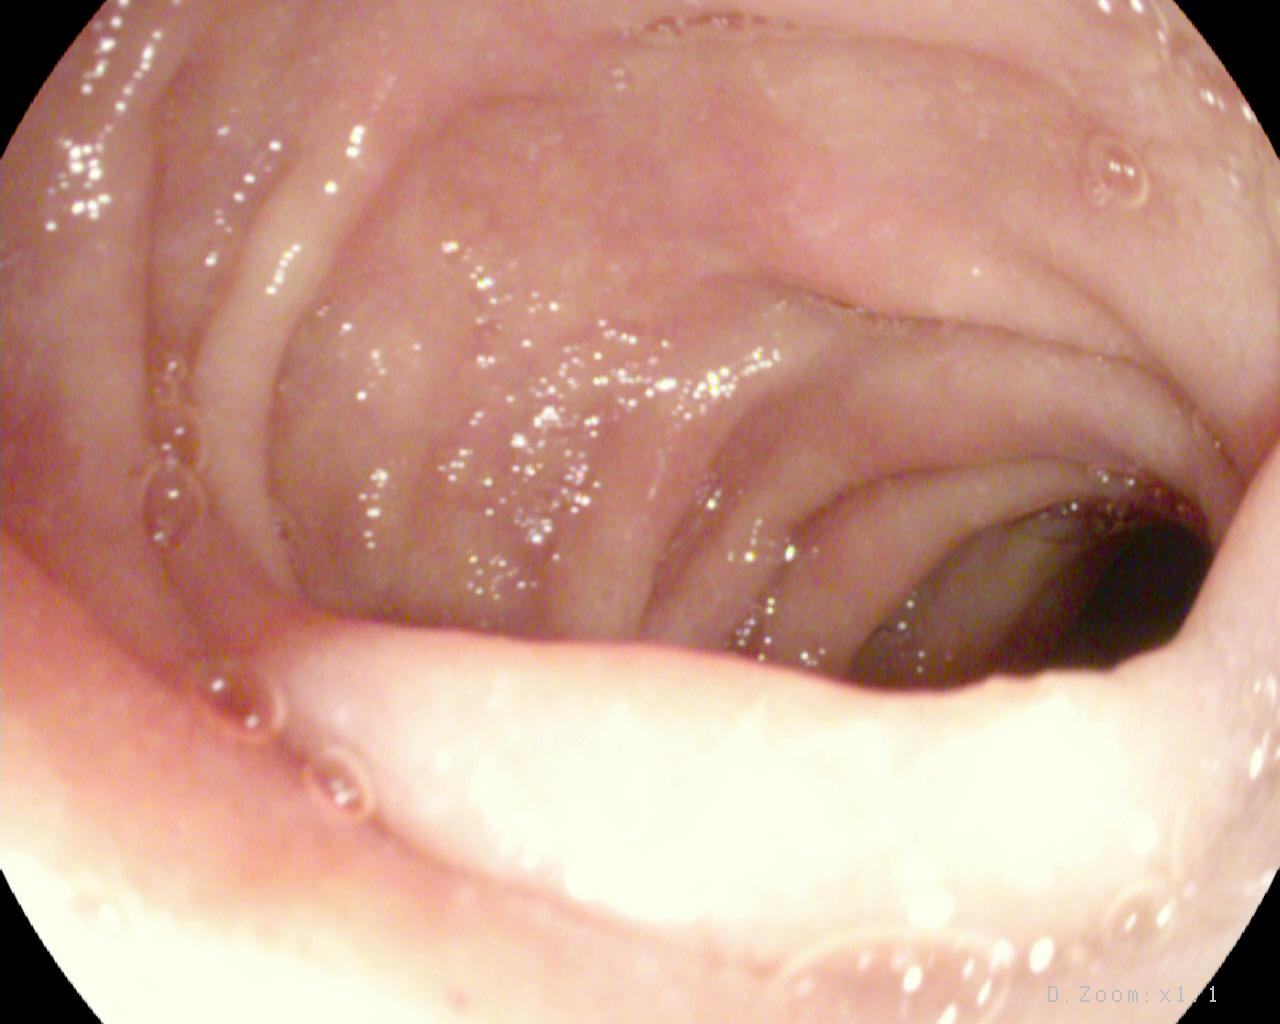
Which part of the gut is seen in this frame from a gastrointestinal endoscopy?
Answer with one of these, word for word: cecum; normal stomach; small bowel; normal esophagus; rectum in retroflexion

small bowel